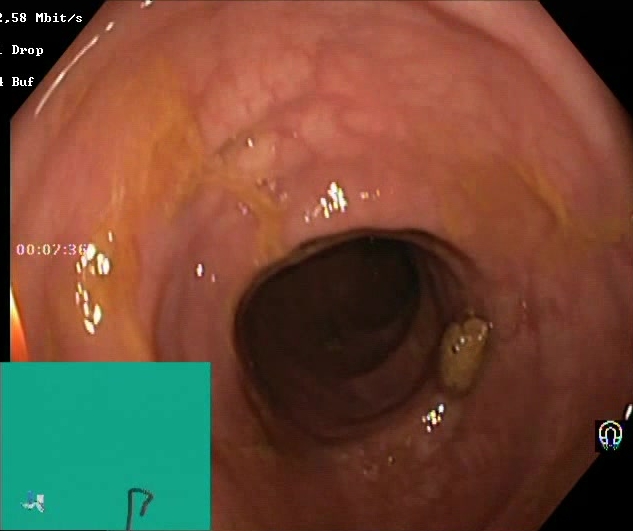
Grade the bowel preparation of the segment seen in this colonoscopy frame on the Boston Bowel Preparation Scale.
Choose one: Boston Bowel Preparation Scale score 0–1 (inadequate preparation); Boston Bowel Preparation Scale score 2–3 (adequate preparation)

Boston Bowel Preparation Scale score 2–3 (adequate preparation)